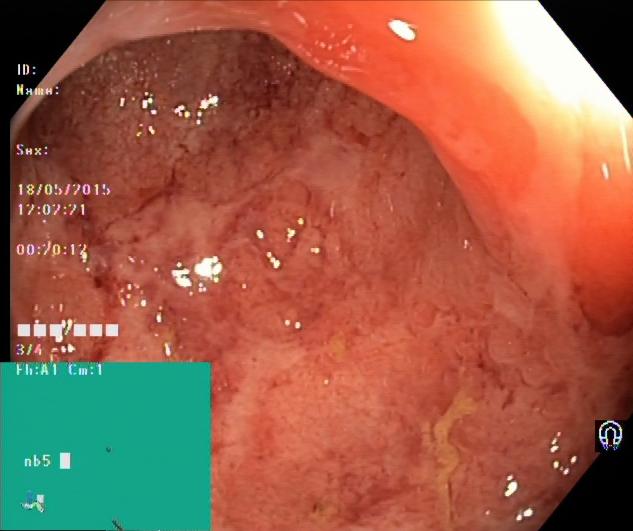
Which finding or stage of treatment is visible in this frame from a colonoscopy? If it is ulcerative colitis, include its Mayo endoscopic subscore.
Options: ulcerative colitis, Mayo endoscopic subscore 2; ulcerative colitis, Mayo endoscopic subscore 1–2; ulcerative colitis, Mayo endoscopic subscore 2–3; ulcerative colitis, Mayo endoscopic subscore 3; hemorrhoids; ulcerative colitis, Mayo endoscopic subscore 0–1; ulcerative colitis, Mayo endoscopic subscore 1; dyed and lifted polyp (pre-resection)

ulcerative colitis, Mayo endoscopic subscore 1